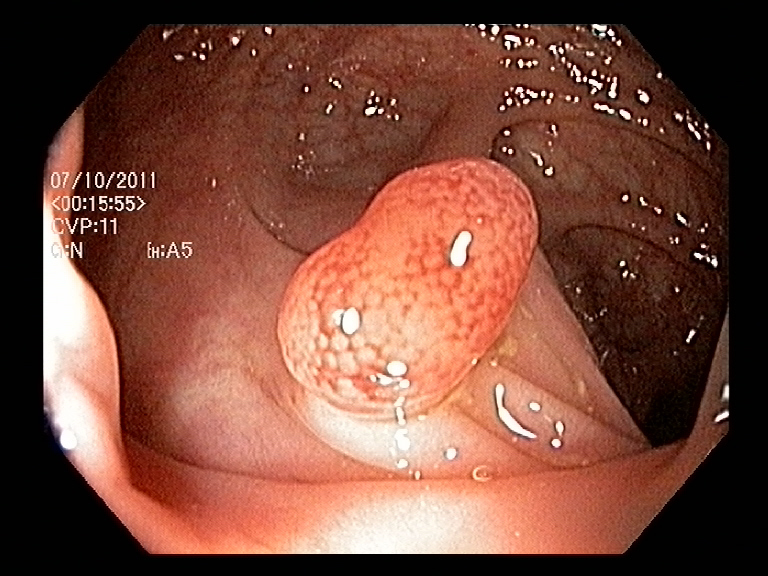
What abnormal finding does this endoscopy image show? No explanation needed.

colon polyp